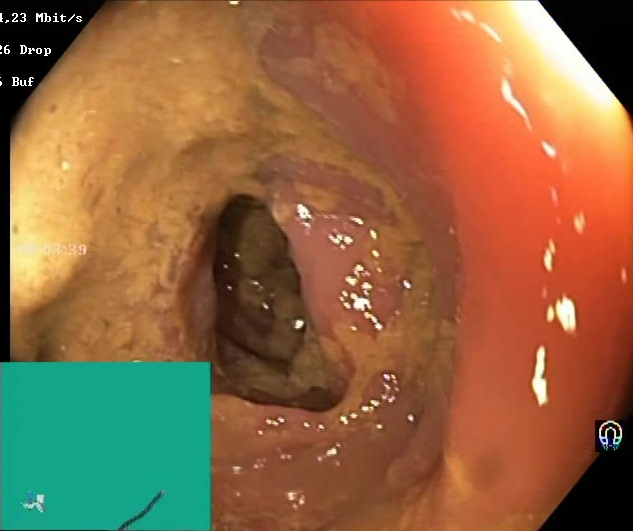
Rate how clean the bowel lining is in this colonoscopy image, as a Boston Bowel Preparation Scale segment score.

Boston Bowel Preparation Scale score 0–1 (inadequate preparation)